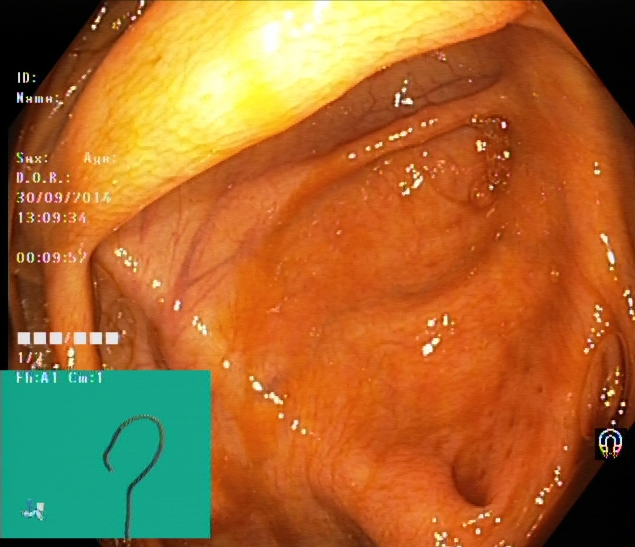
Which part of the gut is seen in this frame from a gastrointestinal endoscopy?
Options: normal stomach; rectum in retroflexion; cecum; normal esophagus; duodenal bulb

cecum